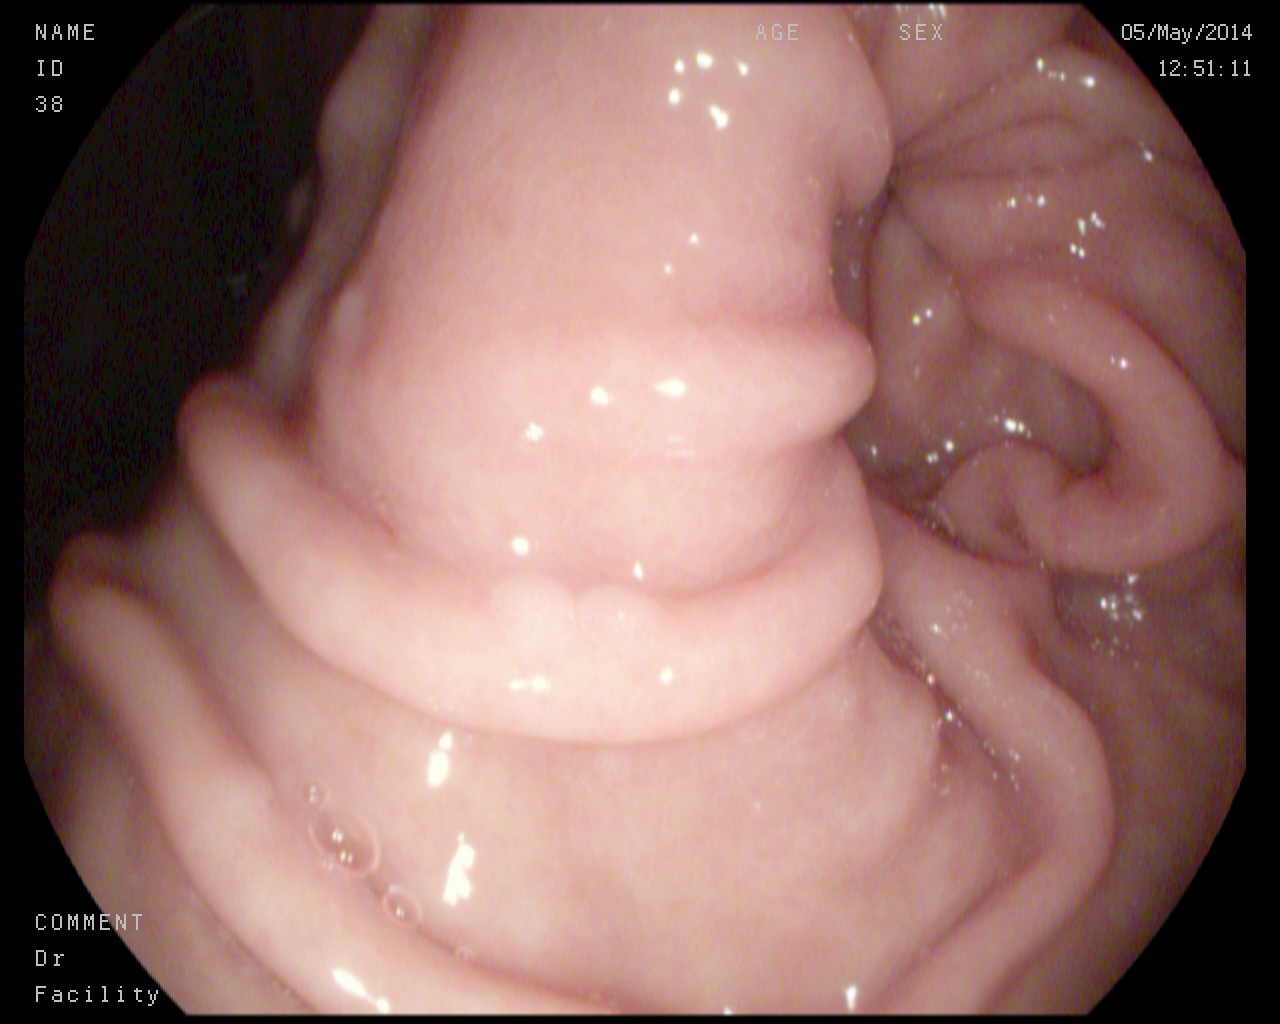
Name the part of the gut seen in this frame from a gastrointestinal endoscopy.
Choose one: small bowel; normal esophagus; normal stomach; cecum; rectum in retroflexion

normal stomach